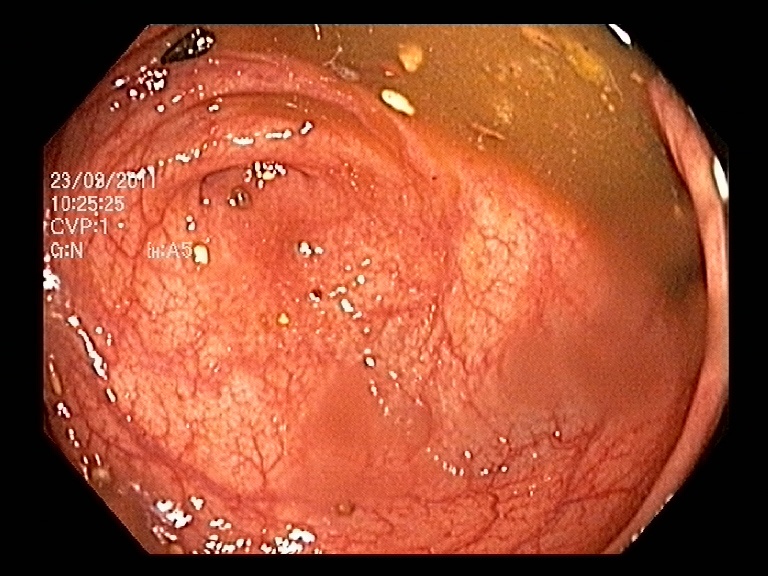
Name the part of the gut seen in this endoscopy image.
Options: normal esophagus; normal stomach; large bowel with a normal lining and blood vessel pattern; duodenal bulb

large bowel with a normal lining and blood vessel pattern